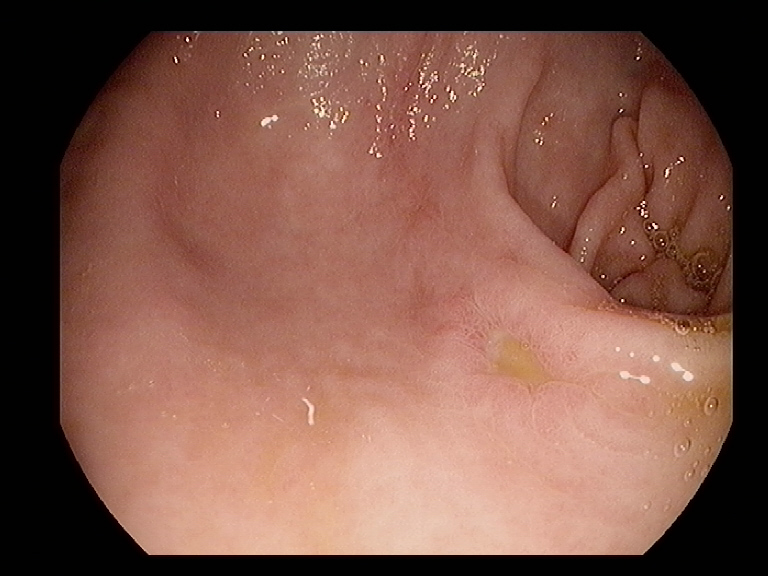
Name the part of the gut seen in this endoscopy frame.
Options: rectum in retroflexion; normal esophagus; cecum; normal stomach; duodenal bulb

duodenal bulb